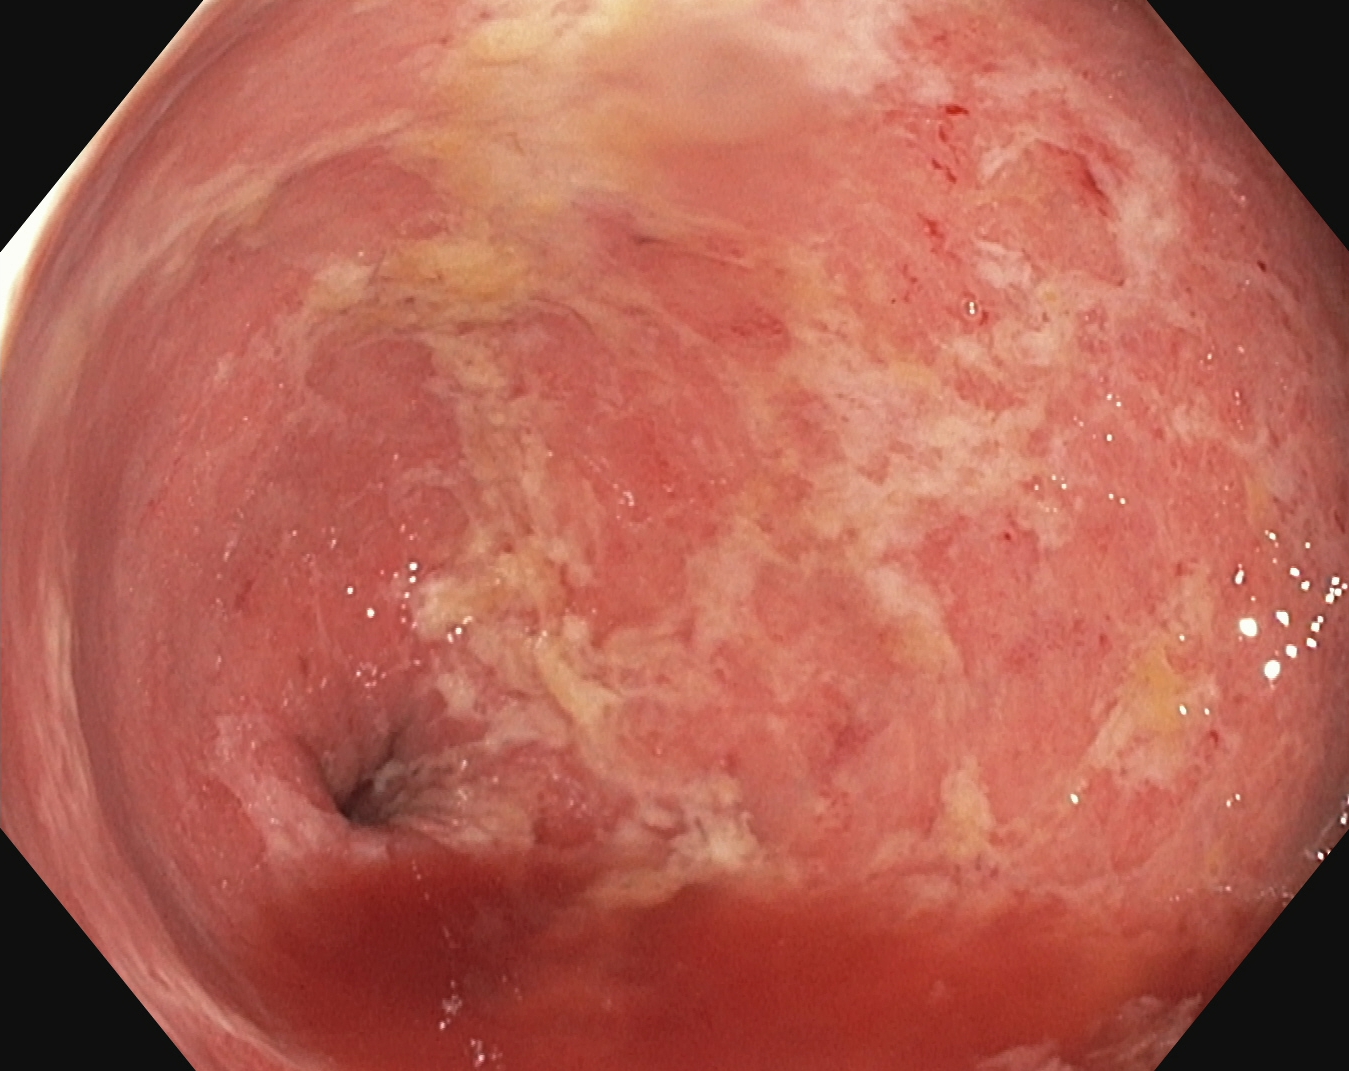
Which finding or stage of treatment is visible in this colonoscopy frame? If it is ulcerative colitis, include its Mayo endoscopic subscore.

ulcerative colitis, Mayo endoscopic subscore 2